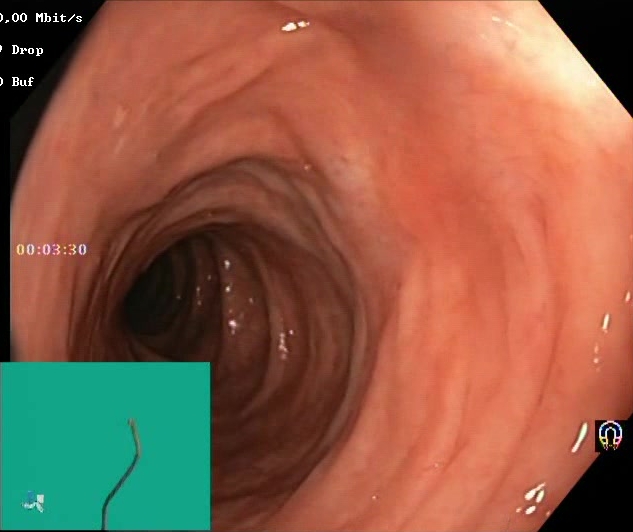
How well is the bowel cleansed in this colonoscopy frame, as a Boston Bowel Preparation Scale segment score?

Boston Bowel Preparation Scale score 2–3 (adequate preparation)